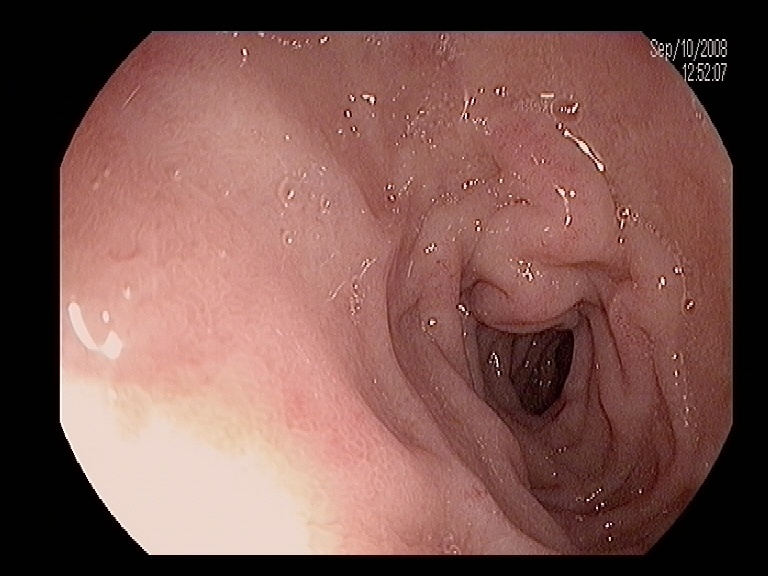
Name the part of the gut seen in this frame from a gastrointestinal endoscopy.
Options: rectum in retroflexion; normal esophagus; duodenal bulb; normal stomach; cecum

duodenal bulb